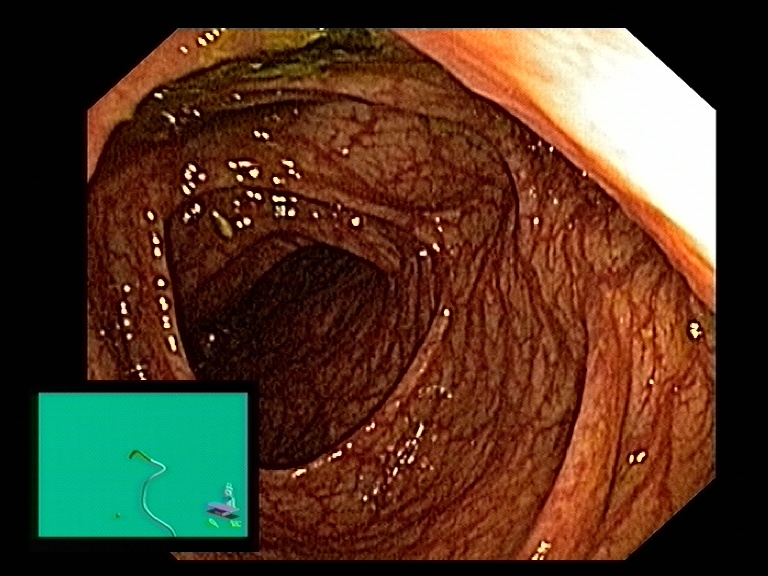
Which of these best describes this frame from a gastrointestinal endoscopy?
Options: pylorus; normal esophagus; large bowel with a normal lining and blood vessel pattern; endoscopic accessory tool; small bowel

large bowel with a normal lining and blood vessel pattern